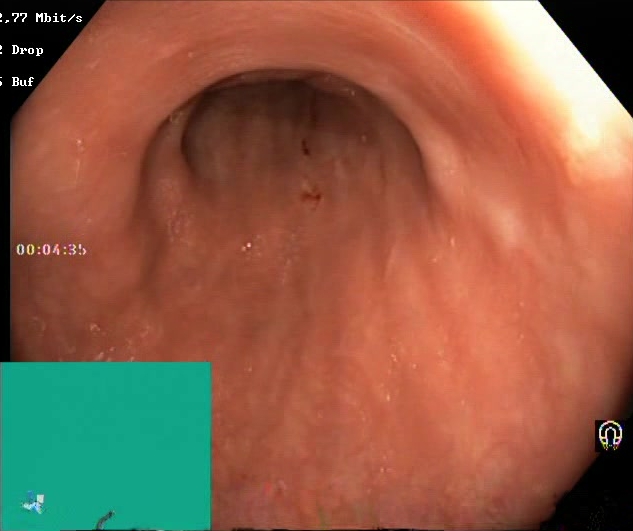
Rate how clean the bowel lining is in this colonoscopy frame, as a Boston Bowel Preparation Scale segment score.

Boston Bowel Preparation Scale score 2–3 (adequate preparation)